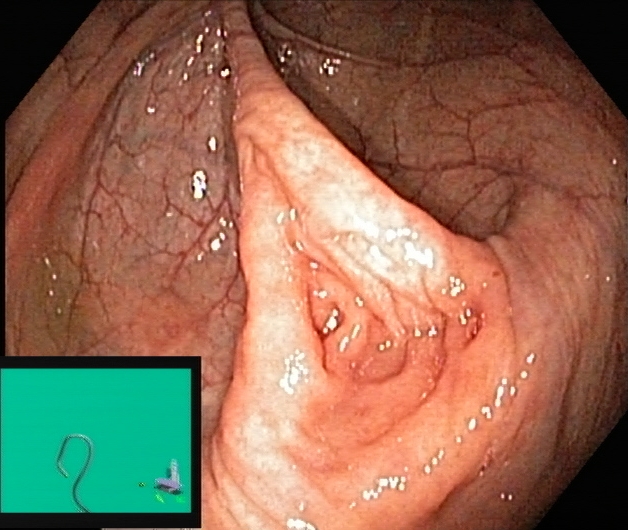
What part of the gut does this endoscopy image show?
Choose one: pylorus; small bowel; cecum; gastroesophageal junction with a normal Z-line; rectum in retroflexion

cecum